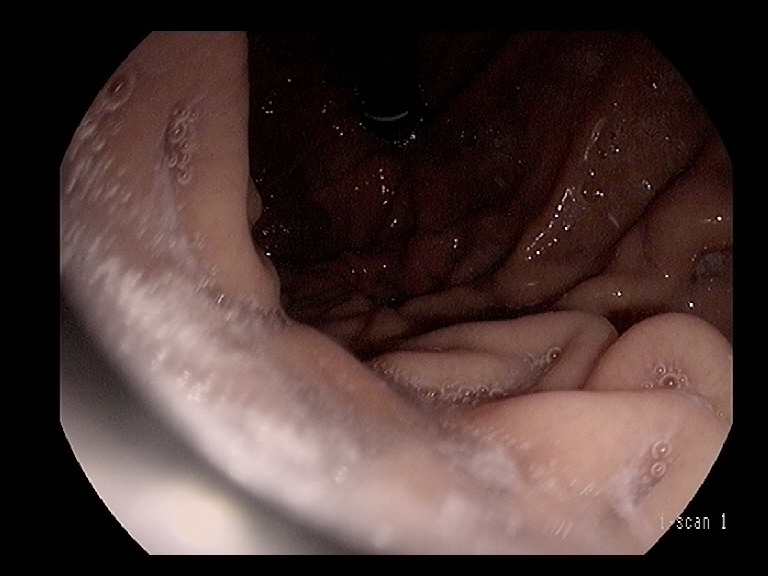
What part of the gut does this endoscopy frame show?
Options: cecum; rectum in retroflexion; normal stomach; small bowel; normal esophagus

normal stomach